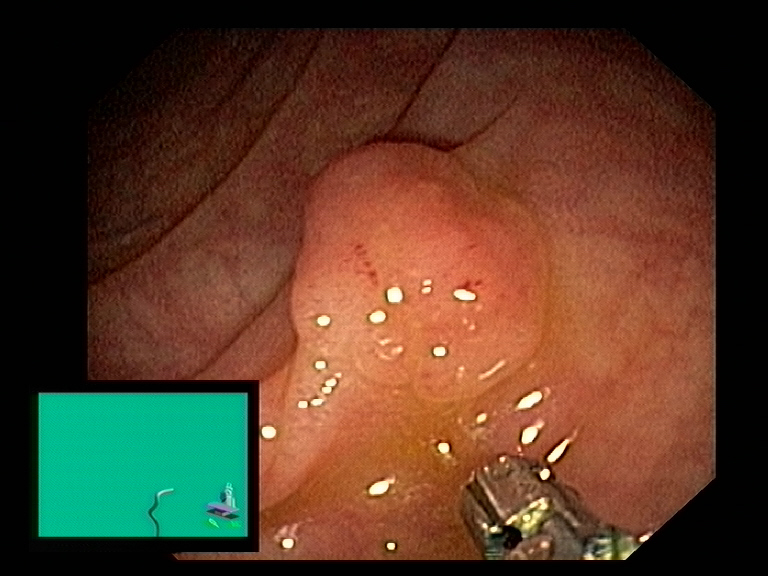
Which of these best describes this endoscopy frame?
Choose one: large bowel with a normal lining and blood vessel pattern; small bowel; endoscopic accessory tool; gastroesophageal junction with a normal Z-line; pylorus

endoscopic accessory tool